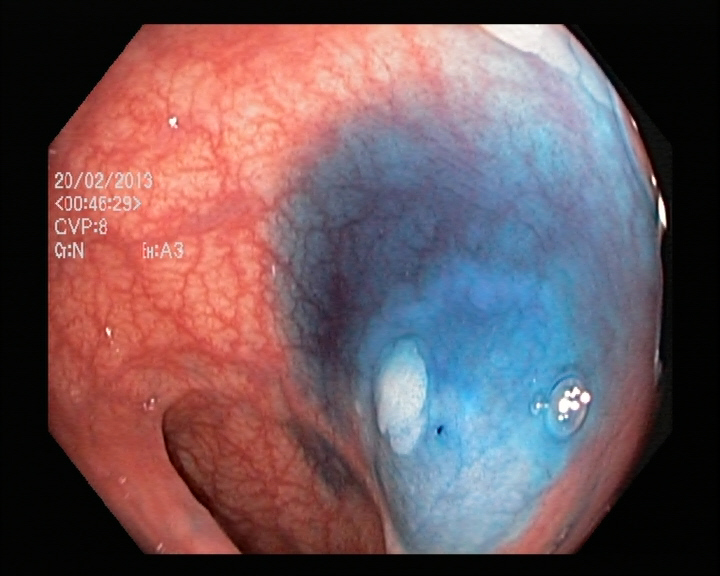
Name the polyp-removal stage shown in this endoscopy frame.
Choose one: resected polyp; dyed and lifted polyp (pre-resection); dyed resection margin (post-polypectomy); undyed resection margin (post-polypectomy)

dyed and lifted polyp (pre-resection)